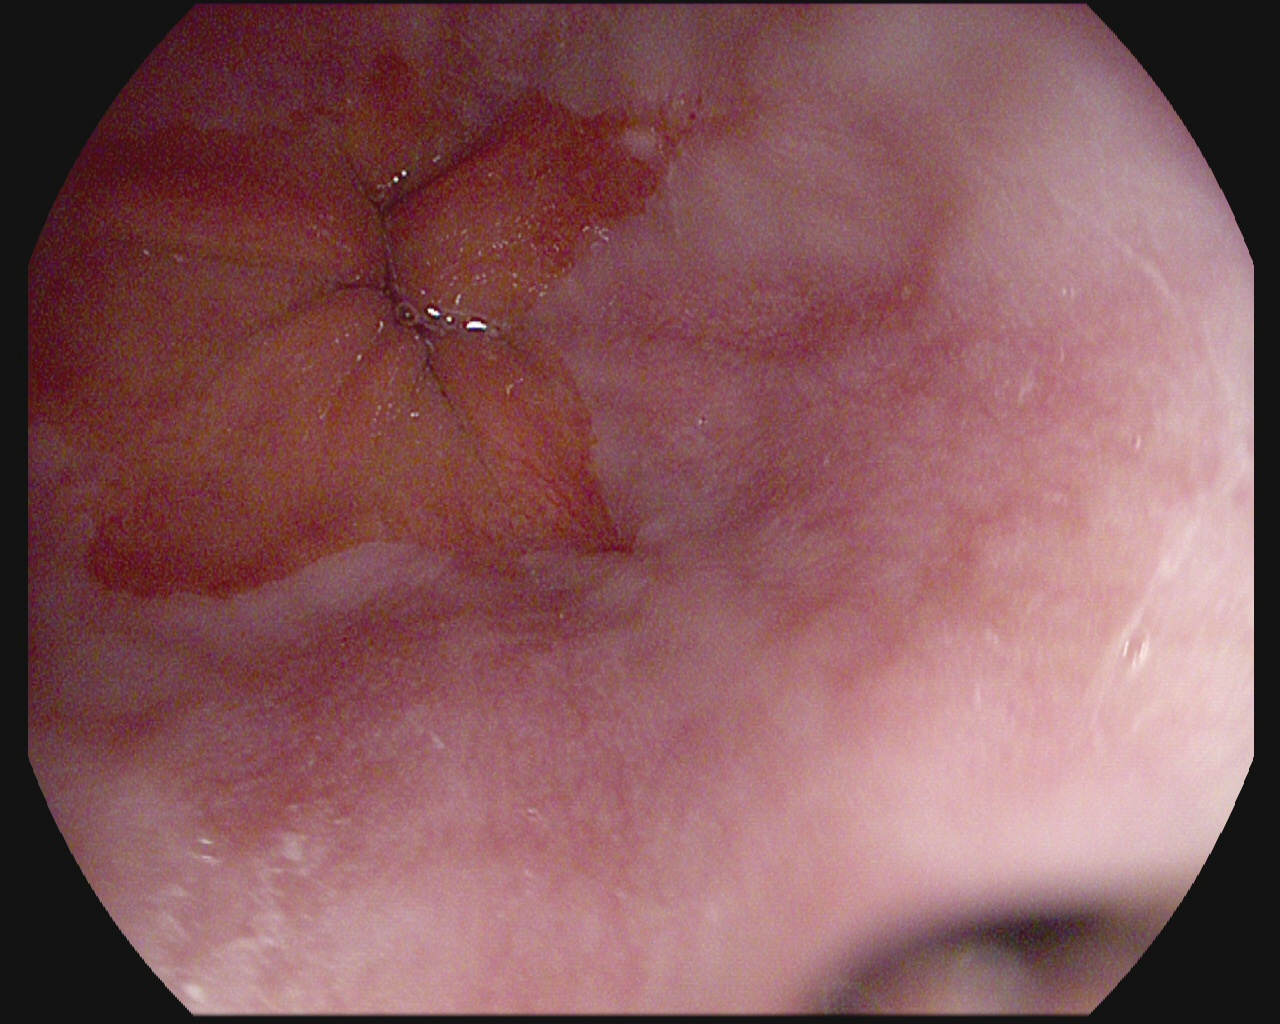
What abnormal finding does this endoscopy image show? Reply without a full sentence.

esophagitis